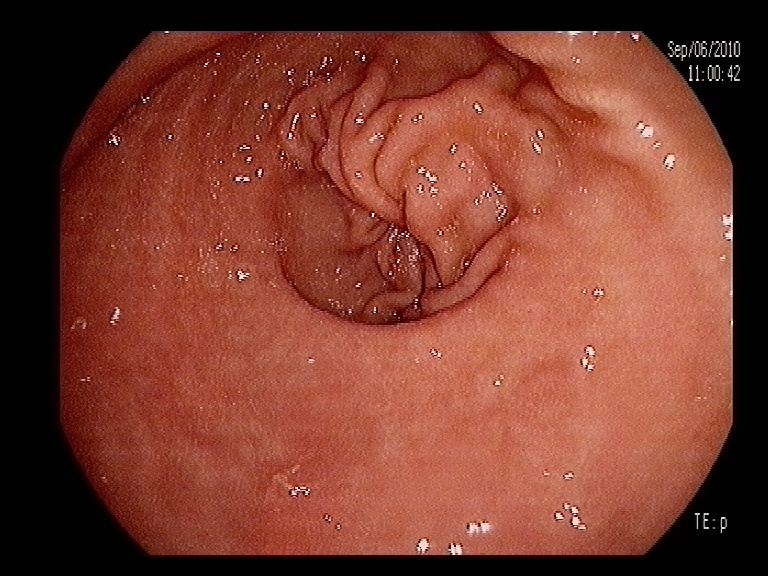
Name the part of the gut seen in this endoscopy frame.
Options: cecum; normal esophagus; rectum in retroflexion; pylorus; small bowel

pylorus